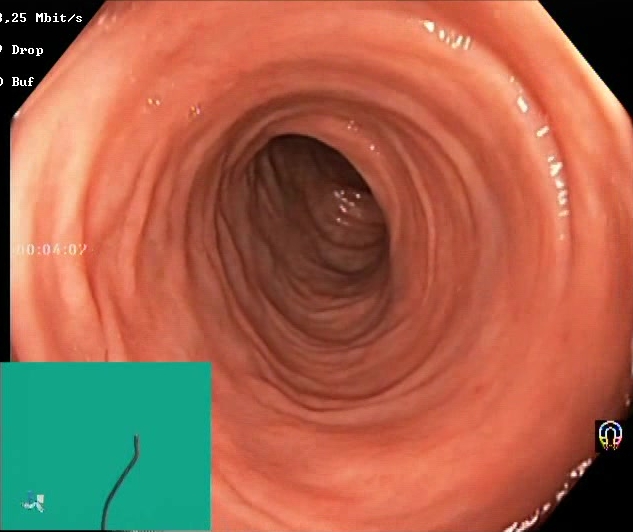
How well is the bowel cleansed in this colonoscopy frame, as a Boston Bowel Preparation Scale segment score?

Boston Bowel Preparation Scale score 2–3 (adequate preparation)